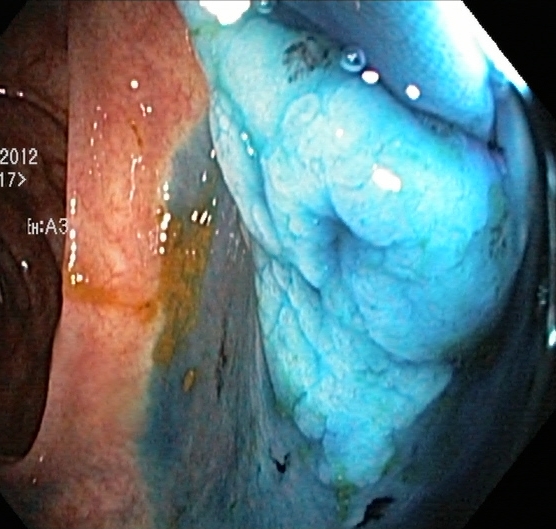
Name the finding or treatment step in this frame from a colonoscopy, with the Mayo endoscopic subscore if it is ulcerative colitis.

dyed and lifted polyp (pre-resection)